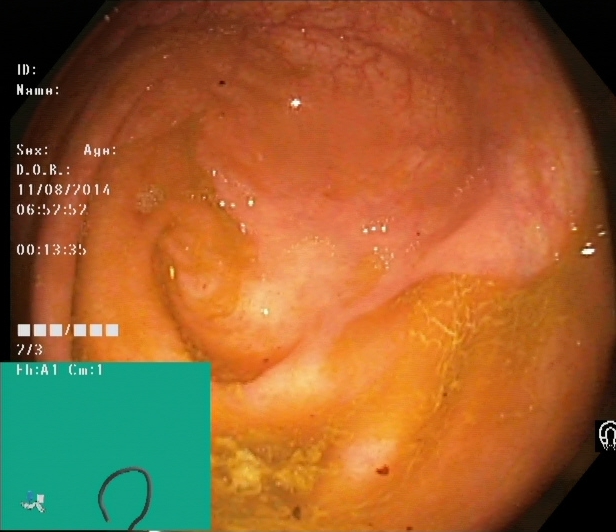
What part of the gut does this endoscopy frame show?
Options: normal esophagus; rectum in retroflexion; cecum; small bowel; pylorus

cecum